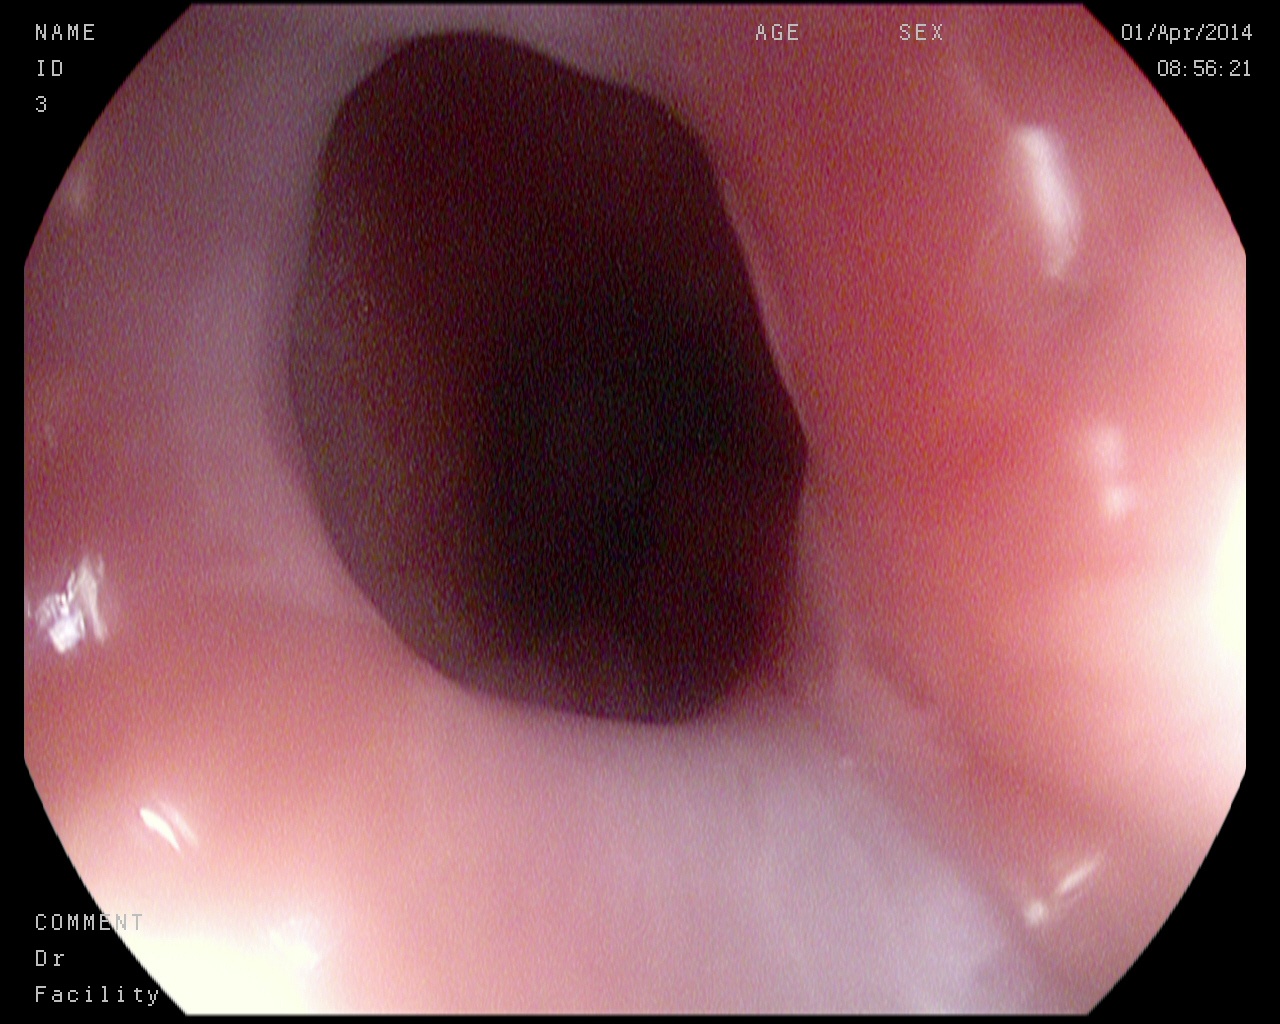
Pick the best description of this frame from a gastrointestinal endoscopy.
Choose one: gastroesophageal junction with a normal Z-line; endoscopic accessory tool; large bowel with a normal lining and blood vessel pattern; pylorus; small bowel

gastroesophageal junction with a normal Z-line